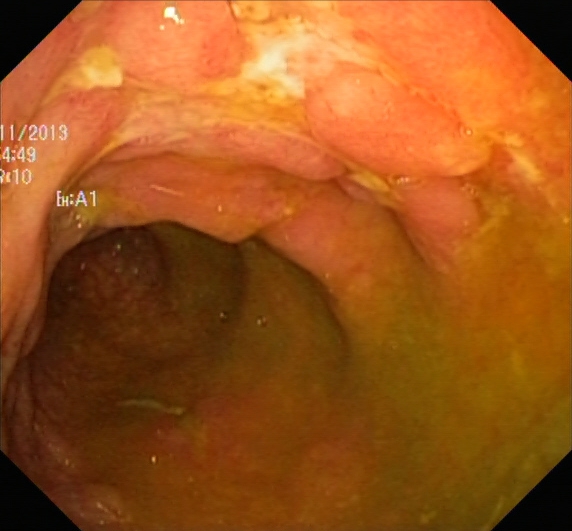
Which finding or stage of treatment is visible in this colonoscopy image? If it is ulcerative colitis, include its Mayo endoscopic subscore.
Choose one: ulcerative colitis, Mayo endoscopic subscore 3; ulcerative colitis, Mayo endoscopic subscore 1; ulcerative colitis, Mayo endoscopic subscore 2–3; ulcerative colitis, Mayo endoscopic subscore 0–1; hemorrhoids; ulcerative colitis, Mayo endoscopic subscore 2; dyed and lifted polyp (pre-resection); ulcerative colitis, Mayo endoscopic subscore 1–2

ulcerative colitis, Mayo endoscopic subscore 2